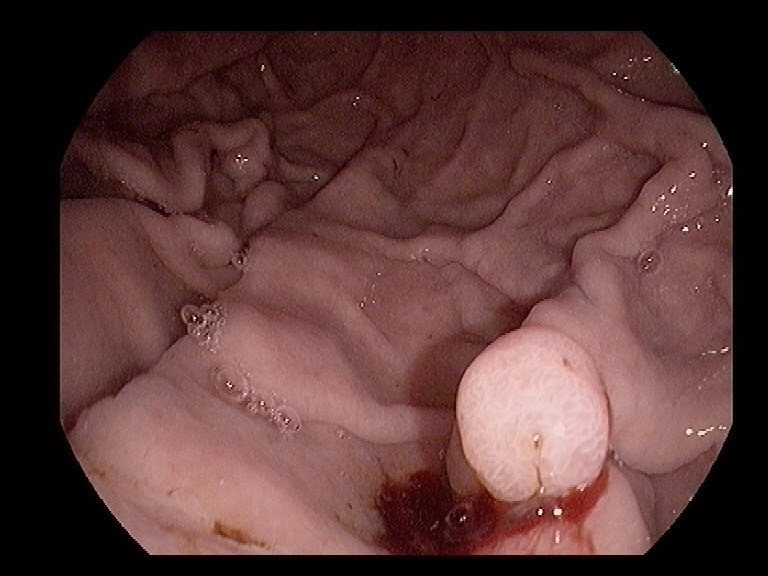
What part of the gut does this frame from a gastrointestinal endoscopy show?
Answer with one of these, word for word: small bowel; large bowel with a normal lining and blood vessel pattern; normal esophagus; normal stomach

normal stomach